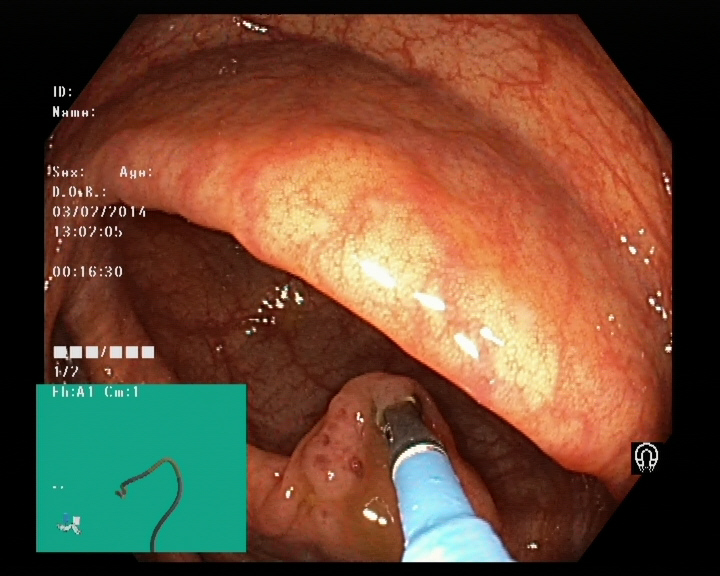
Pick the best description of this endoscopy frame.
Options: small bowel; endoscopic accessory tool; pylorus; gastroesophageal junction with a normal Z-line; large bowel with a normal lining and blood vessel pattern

endoscopic accessory tool